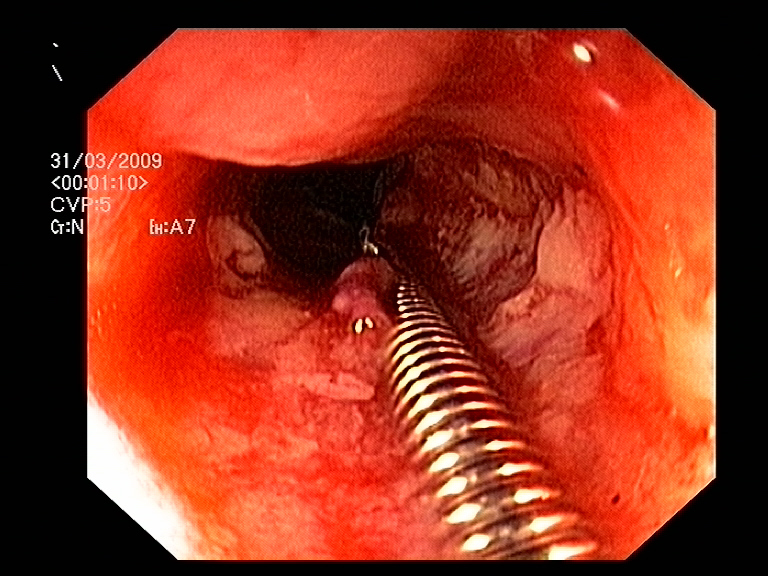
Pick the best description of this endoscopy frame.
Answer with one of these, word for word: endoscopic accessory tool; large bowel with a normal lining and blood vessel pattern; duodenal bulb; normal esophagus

endoscopic accessory tool